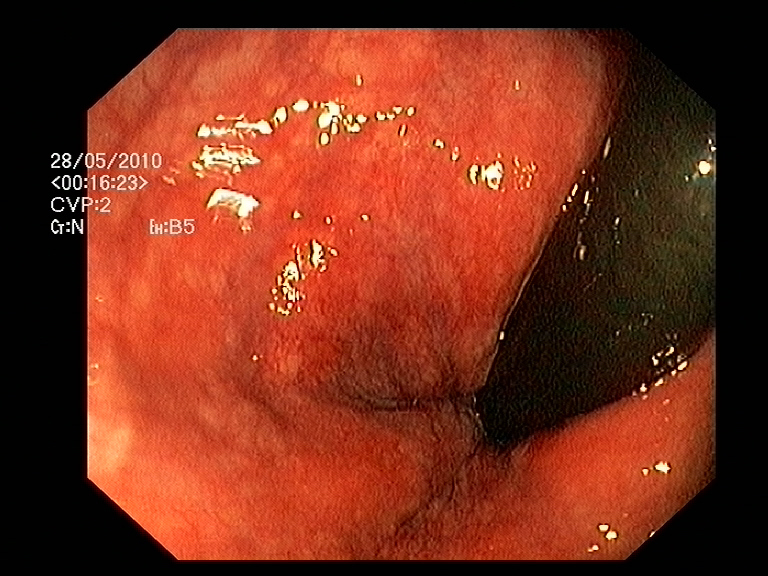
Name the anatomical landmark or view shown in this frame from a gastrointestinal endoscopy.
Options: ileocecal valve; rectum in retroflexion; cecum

rectum in retroflexion